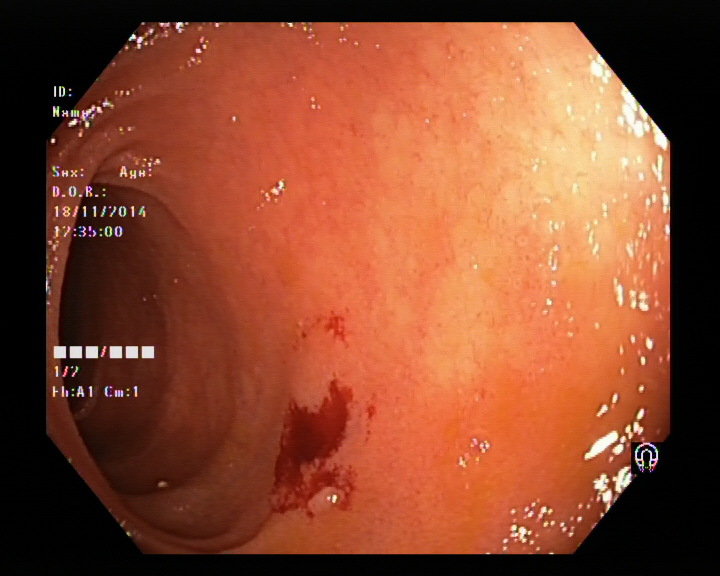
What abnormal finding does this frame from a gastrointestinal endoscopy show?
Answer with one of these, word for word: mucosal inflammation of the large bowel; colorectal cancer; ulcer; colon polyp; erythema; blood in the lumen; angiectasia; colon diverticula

blood in the lumen